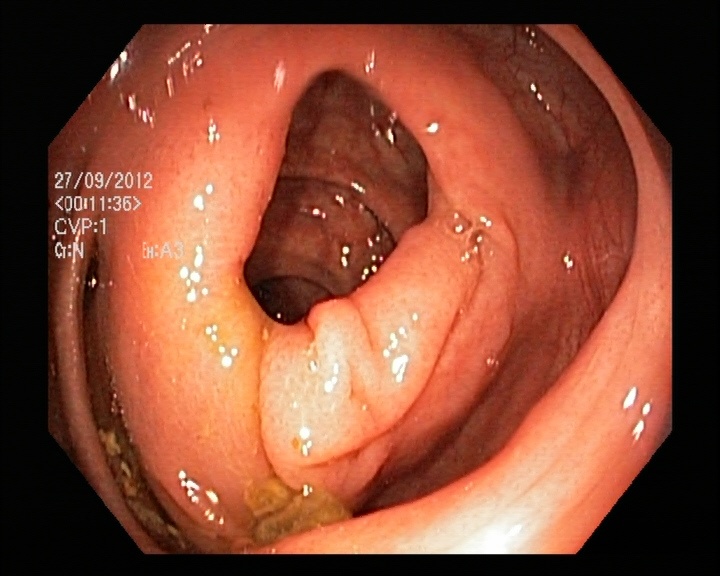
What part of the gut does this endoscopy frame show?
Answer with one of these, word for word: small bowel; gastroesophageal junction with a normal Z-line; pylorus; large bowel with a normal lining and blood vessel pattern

large bowel with a normal lining and blood vessel pattern